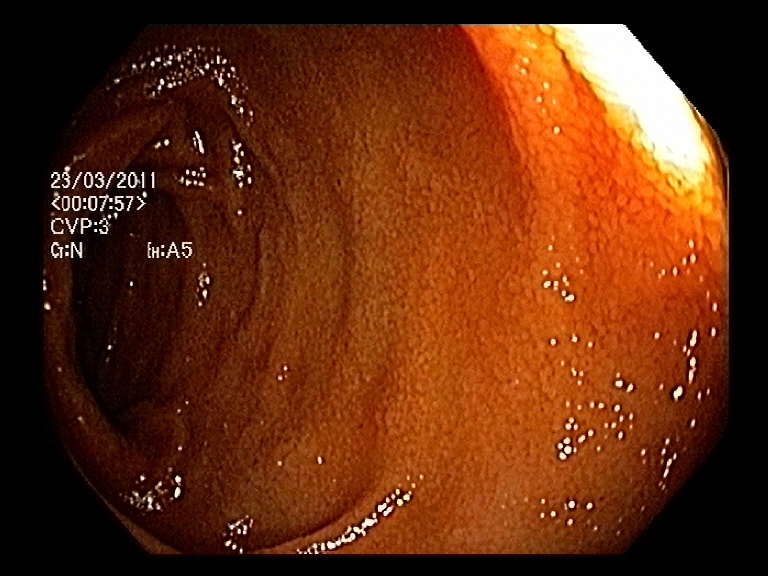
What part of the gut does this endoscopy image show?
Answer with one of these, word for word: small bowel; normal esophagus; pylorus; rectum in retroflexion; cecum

small bowel